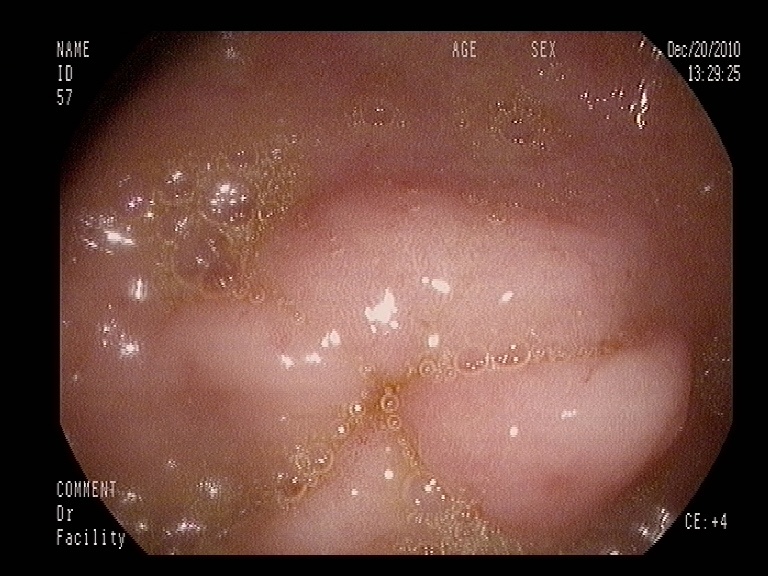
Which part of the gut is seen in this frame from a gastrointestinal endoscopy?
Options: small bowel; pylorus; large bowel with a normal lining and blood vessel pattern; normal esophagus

pylorus